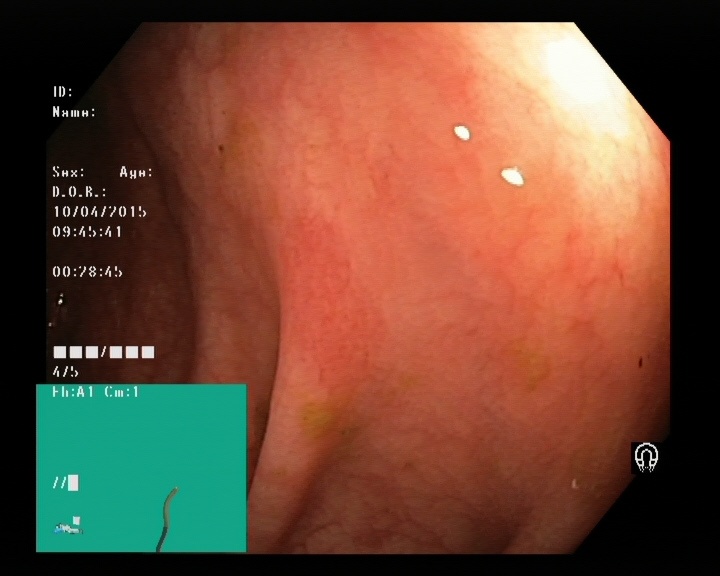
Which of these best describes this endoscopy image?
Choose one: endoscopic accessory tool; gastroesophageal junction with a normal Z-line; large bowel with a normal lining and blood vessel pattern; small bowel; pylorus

large bowel with a normal lining and blood vessel pattern